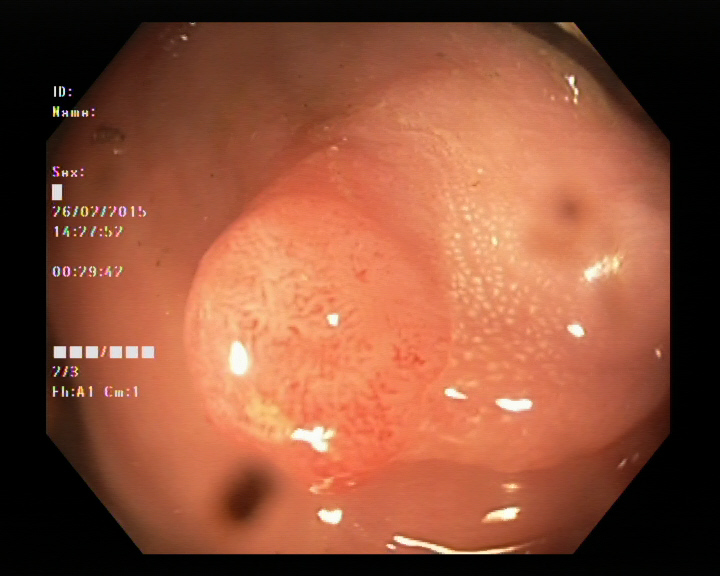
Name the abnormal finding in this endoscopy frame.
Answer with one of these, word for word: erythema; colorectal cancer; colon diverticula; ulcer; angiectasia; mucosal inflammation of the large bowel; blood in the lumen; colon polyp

colon polyp